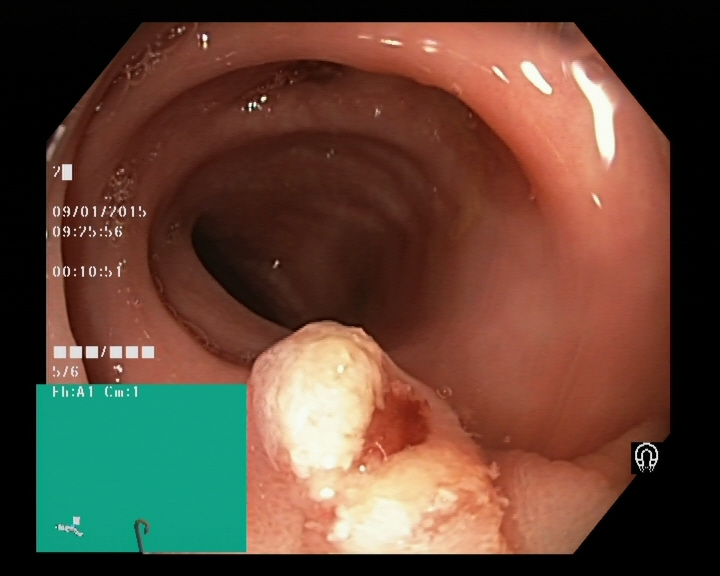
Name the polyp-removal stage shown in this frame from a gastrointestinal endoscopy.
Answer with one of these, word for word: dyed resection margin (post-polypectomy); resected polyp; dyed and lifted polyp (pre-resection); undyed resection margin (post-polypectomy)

undyed resection margin (post-polypectomy)